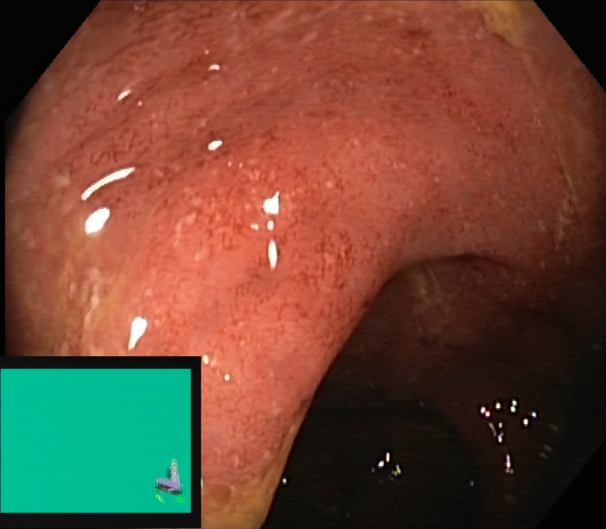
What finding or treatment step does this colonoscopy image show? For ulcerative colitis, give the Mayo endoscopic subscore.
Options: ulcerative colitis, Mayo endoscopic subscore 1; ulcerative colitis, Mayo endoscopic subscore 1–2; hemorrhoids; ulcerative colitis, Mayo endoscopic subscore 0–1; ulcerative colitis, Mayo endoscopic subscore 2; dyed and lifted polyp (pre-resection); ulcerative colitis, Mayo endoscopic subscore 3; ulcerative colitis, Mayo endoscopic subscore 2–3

ulcerative colitis, Mayo endoscopic subscore 2